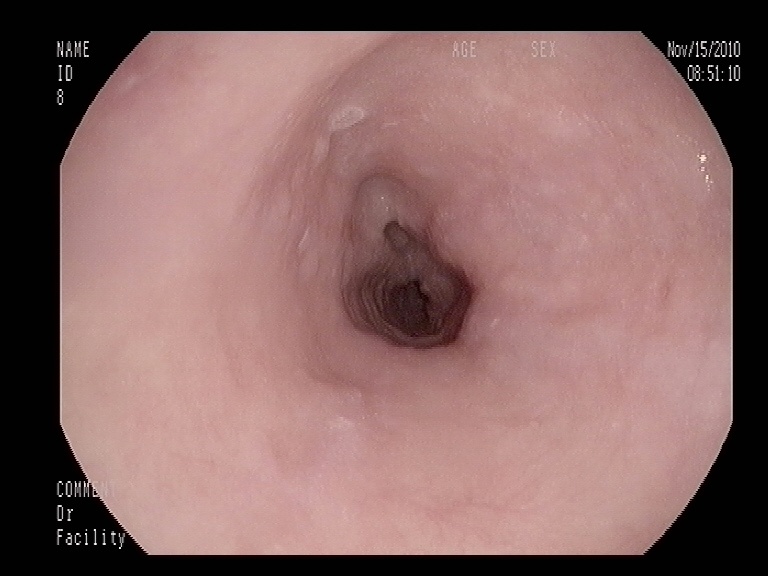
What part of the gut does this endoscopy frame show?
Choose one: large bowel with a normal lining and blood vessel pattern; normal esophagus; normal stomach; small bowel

normal esophagus